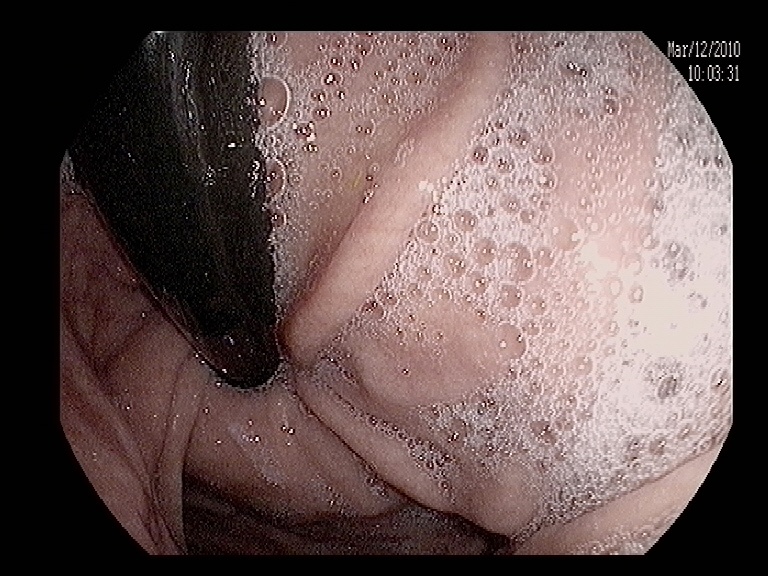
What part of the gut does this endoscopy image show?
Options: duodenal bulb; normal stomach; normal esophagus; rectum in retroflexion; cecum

normal stomach